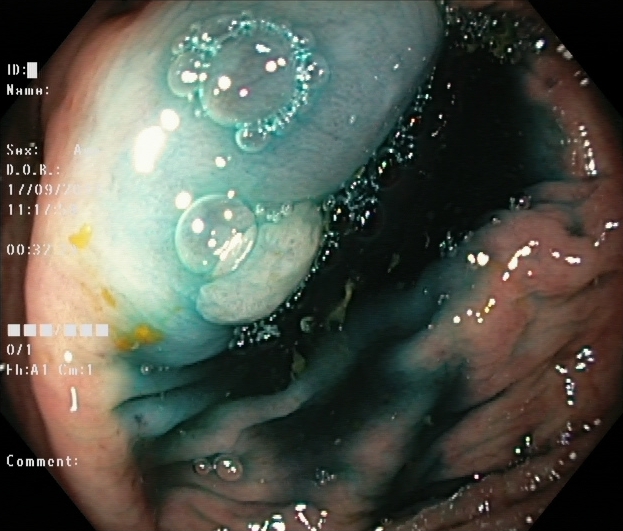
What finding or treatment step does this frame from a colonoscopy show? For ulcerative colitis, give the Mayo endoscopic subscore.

dyed and lifted polyp (pre-resection)